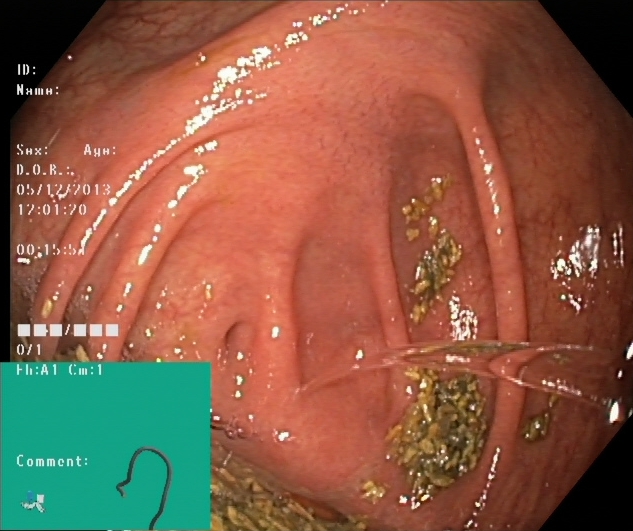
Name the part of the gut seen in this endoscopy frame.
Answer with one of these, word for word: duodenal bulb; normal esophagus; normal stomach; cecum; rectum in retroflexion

cecum